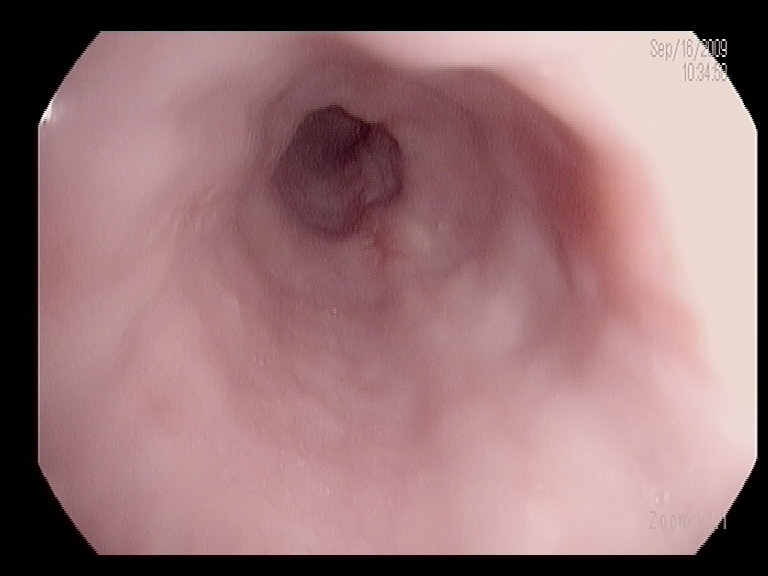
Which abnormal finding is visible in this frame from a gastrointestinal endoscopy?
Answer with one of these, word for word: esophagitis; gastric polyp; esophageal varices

esophagitis